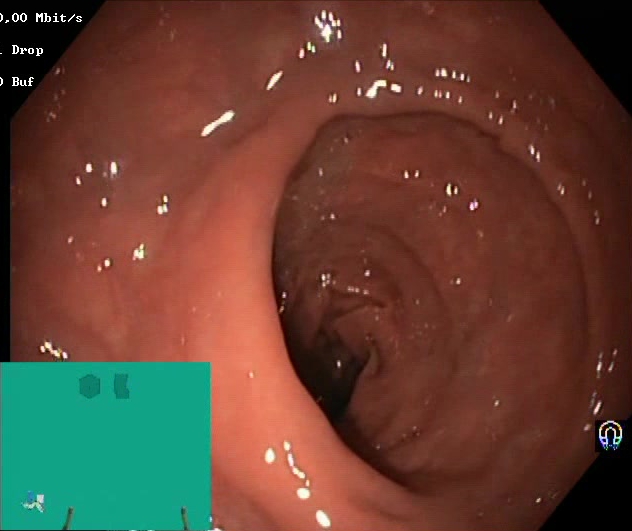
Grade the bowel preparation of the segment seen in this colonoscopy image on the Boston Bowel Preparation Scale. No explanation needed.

Boston Bowel Preparation Scale score 2–3 (adequate preparation)